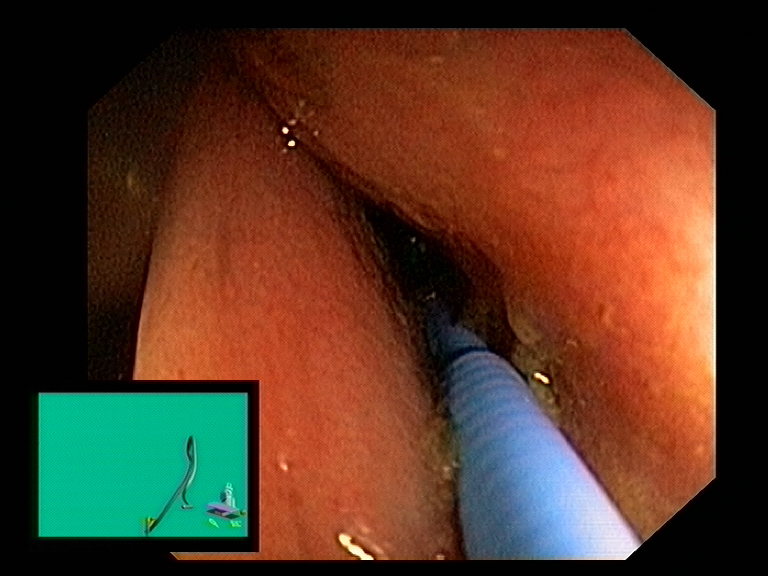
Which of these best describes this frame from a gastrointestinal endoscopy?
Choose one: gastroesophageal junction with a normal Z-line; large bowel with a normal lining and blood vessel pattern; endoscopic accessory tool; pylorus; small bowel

endoscopic accessory tool